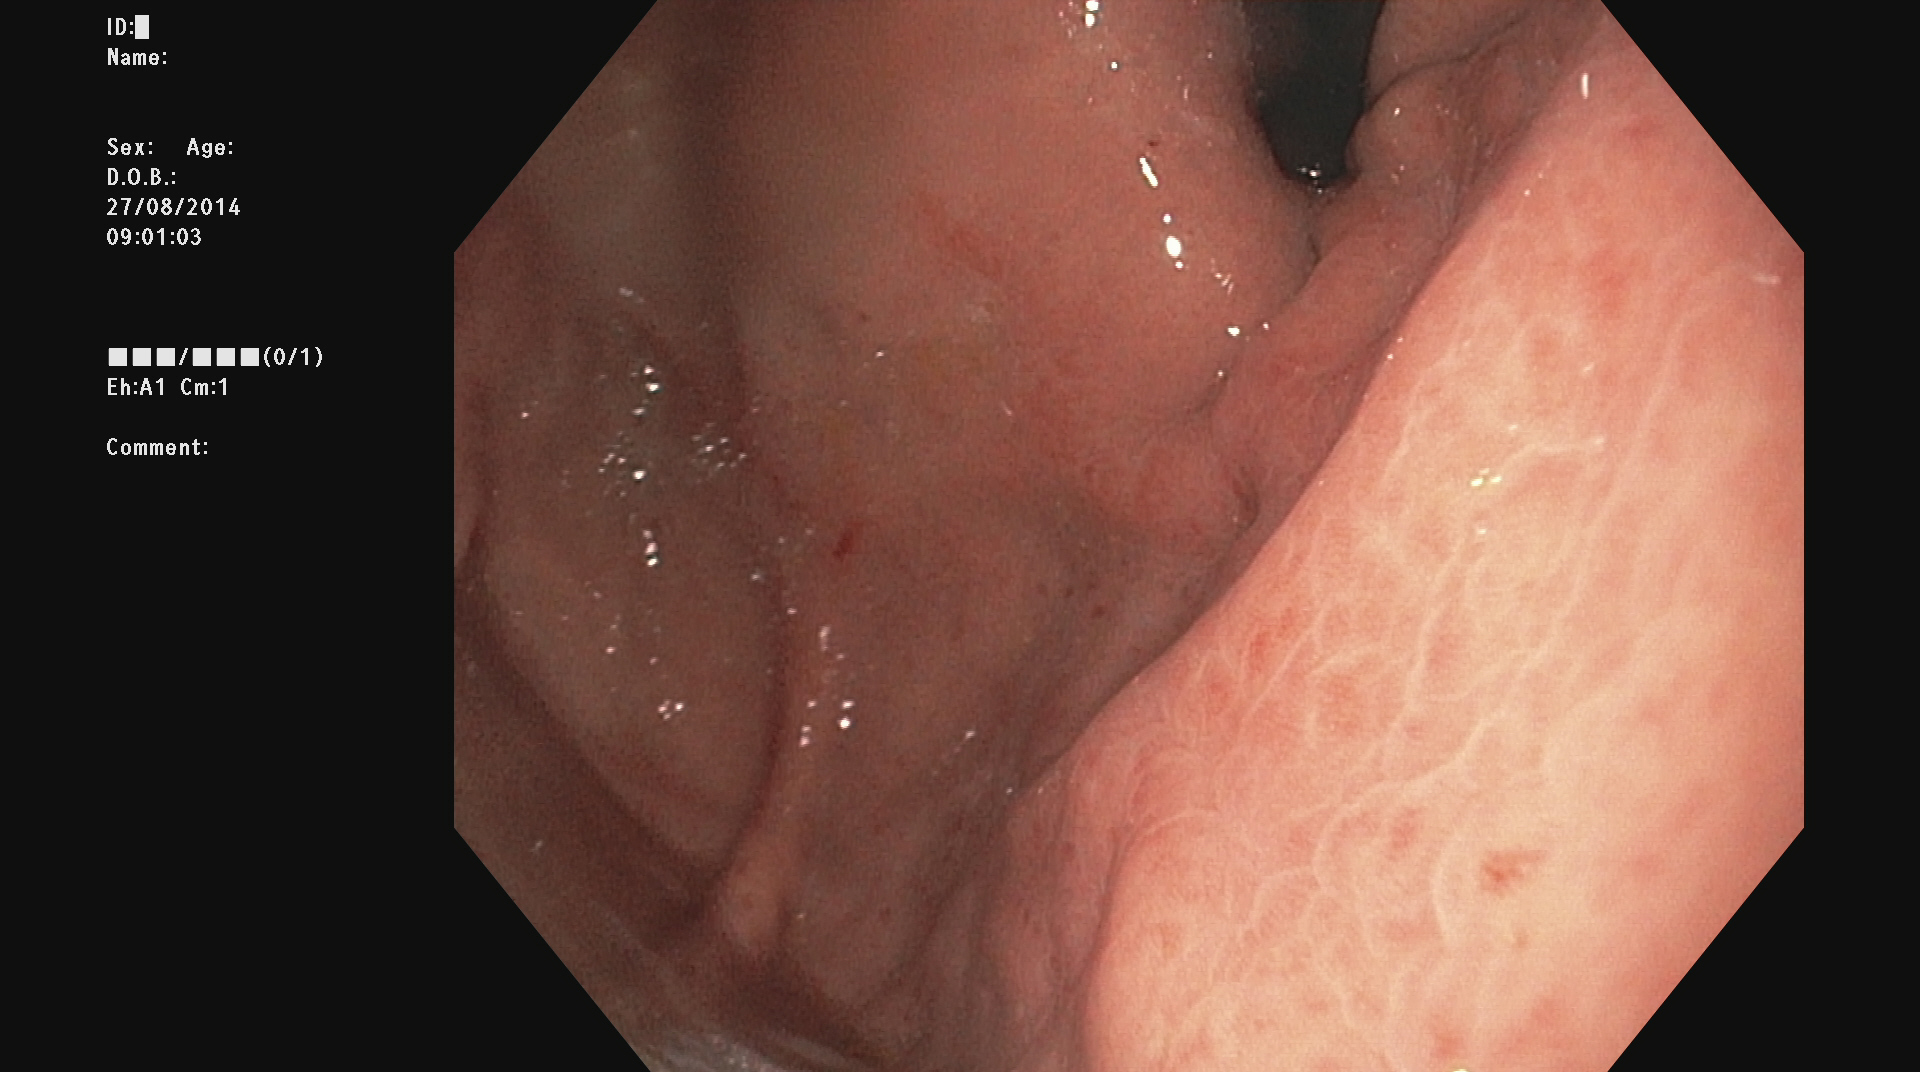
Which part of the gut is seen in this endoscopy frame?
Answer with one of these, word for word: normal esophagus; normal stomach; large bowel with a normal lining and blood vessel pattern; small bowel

normal stomach